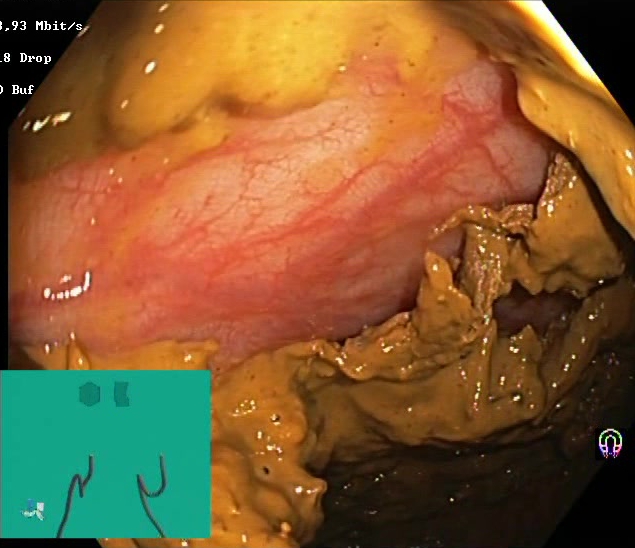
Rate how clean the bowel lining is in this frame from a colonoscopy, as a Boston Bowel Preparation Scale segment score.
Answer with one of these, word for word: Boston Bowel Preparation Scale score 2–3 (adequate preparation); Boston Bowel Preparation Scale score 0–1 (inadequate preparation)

Boston Bowel Preparation Scale score 0–1 (inadequate preparation)